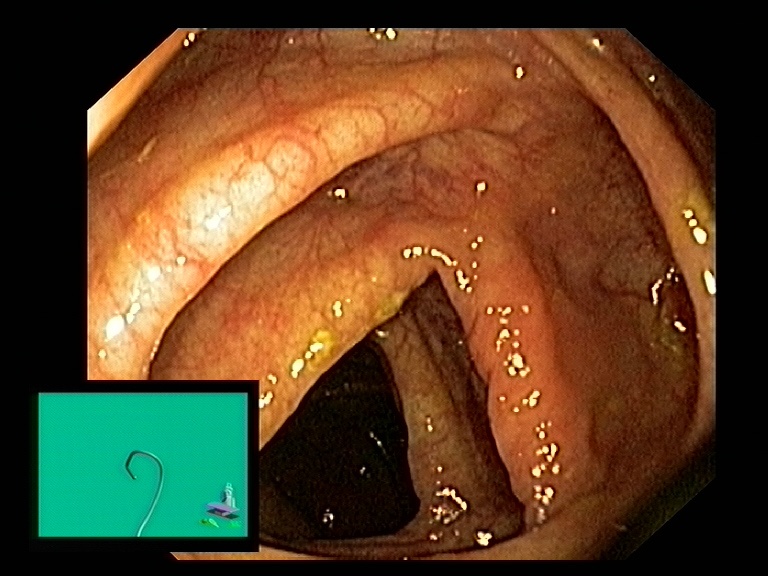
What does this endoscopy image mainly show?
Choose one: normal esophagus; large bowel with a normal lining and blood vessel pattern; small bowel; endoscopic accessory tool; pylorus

large bowel with a normal lining and blood vessel pattern